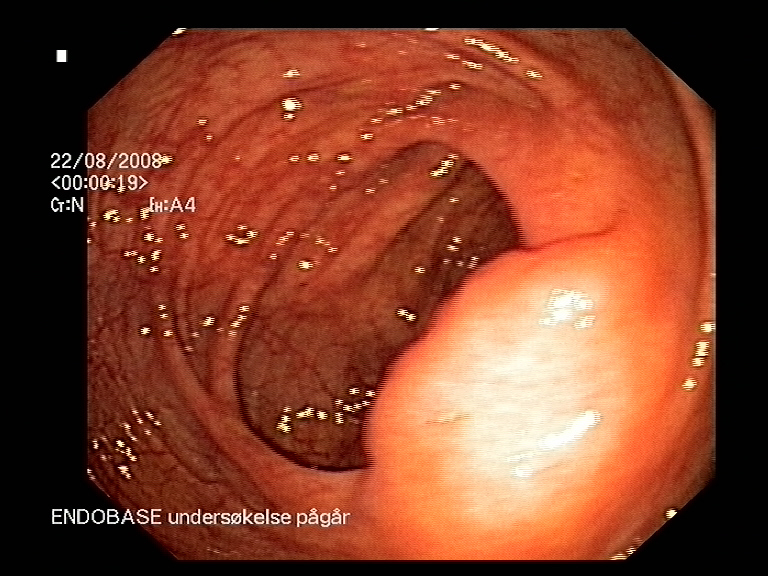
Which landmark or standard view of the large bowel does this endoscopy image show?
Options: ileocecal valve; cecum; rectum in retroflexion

ileocecal valve